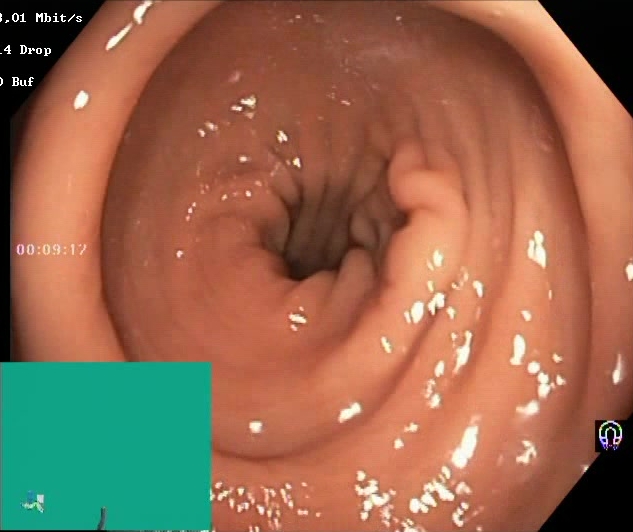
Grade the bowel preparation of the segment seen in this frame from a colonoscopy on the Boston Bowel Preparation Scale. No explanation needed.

Boston Bowel Preparation Scale score 2–3 (adequate preparation)